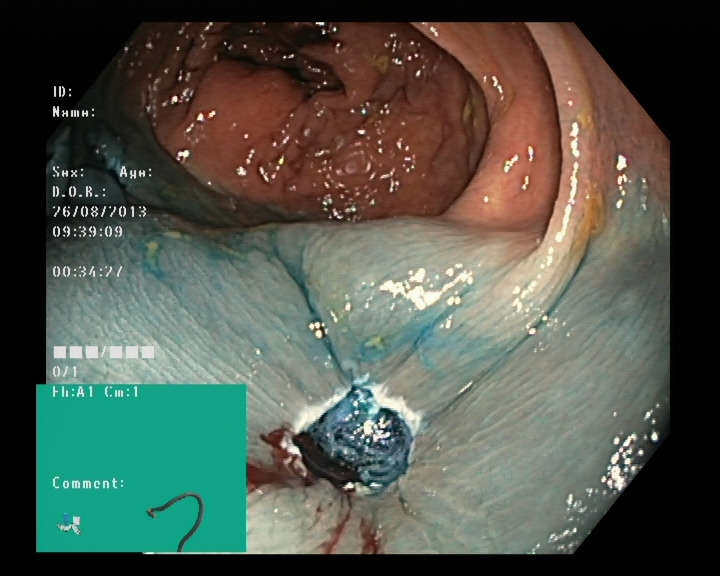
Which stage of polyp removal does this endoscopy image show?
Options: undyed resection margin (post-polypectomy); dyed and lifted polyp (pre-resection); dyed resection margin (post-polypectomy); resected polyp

dyed resection margin (post-polypectomy)